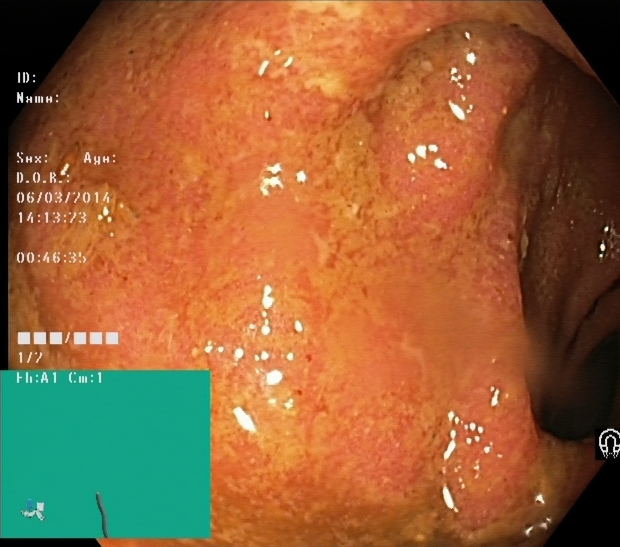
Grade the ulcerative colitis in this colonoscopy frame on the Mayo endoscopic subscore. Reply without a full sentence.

ulcerative colitis, Mayo endoscopic subscore 1